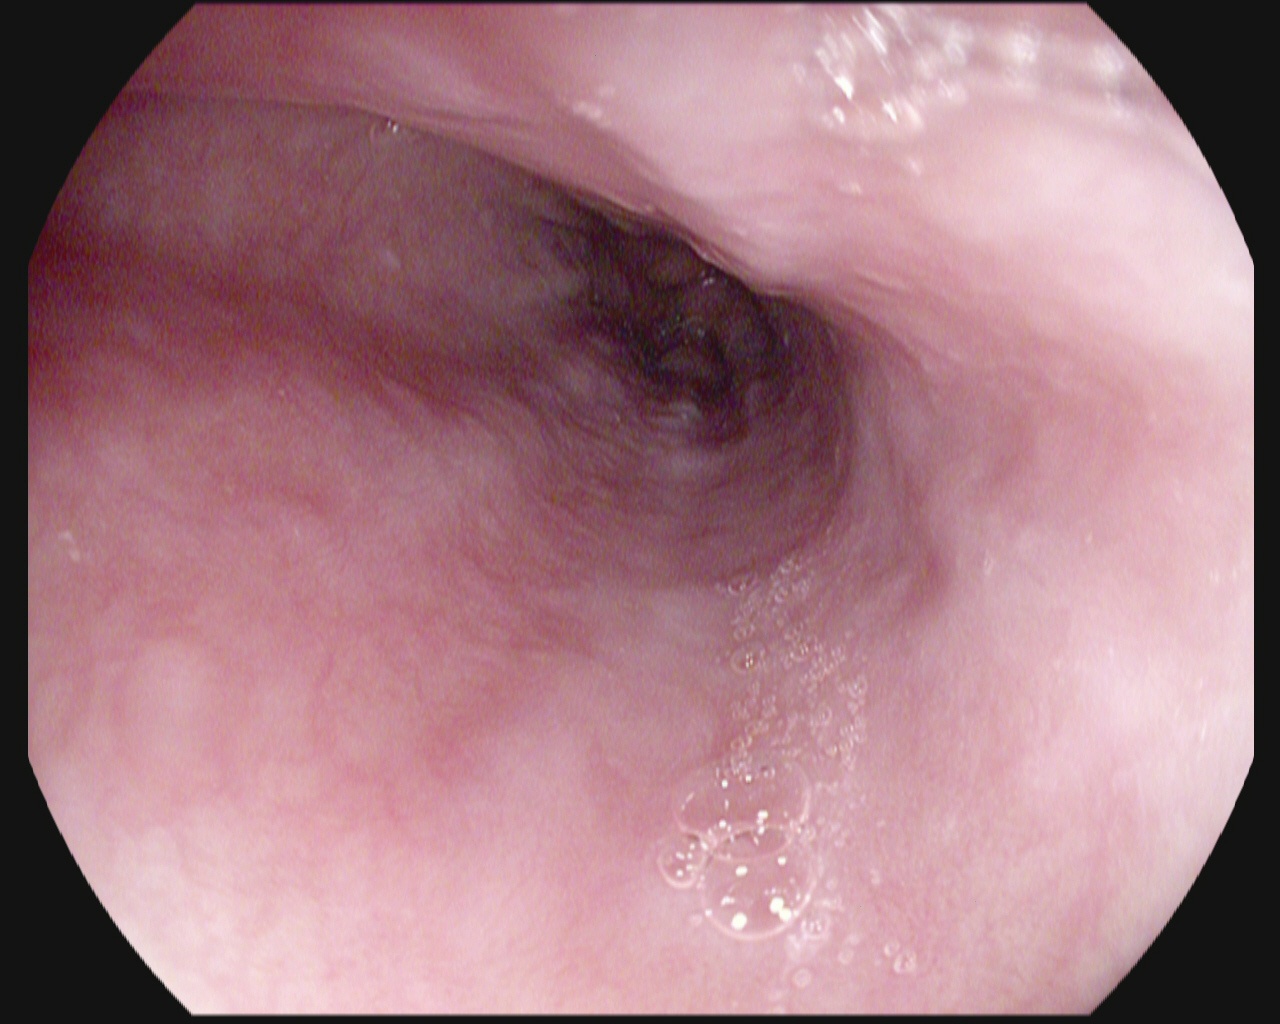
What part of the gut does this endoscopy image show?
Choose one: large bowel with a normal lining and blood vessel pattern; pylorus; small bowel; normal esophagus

normal esophagus